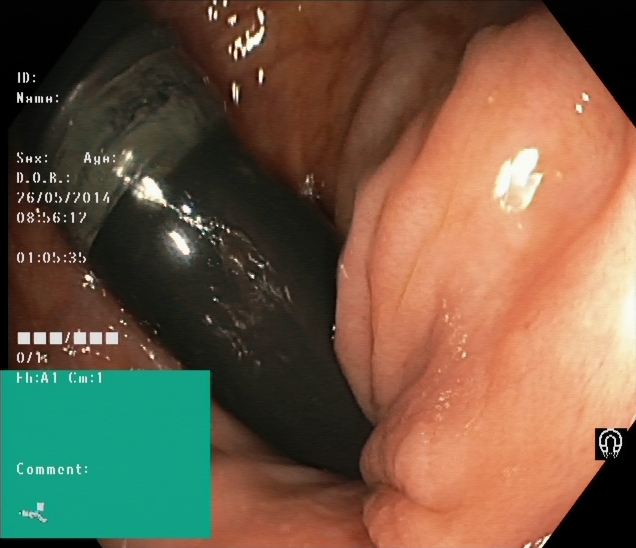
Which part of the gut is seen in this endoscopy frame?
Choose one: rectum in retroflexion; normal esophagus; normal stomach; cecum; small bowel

rectum in retroflexion